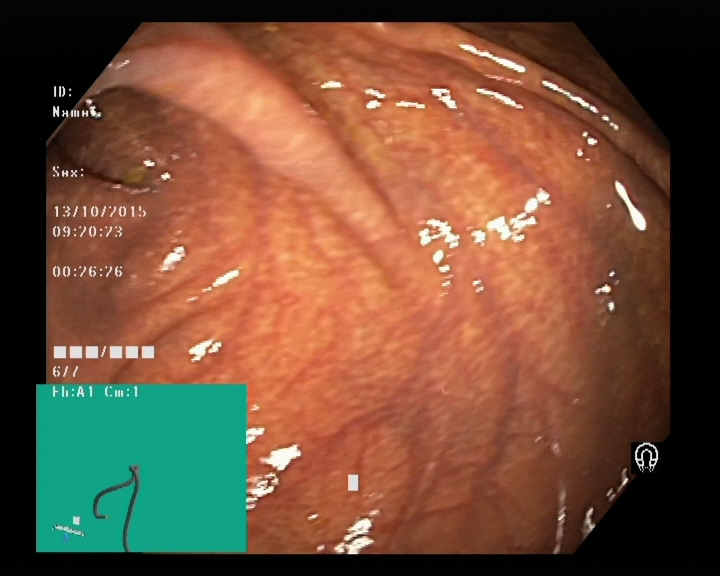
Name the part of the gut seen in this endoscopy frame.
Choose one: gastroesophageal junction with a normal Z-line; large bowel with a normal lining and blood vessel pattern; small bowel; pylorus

large bowel with a normal lining and blood vessel pattern